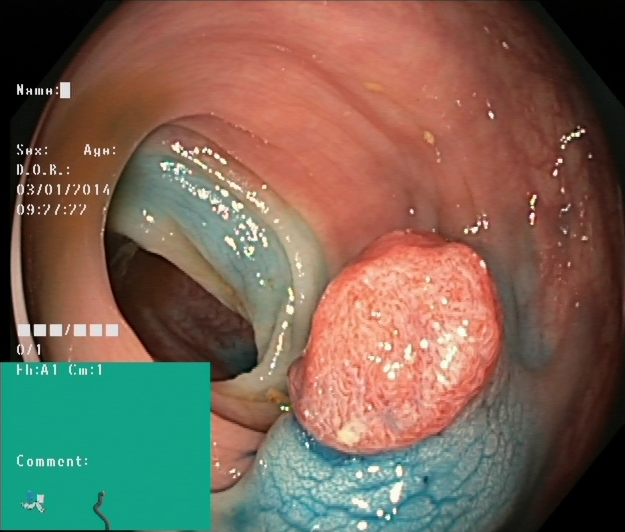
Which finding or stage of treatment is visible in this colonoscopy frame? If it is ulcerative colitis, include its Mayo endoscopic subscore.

dyed and lifted polyp (pre-resection)